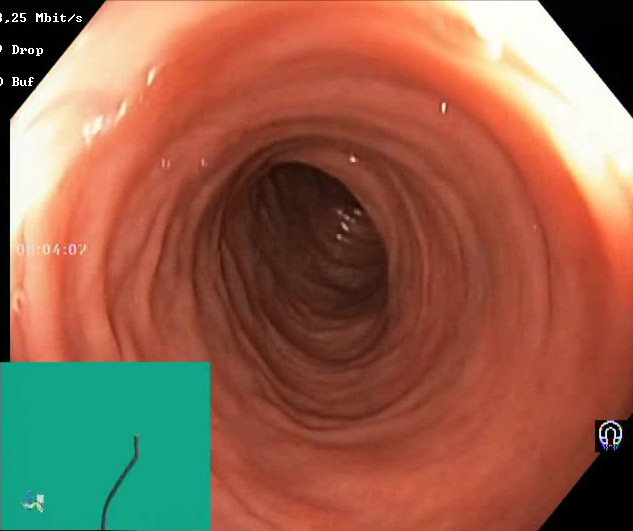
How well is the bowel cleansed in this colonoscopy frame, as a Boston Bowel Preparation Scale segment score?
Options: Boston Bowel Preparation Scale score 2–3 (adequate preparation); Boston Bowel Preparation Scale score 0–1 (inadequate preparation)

Boston Bowel Preparation Scale score 2–3 (adequate preparation)